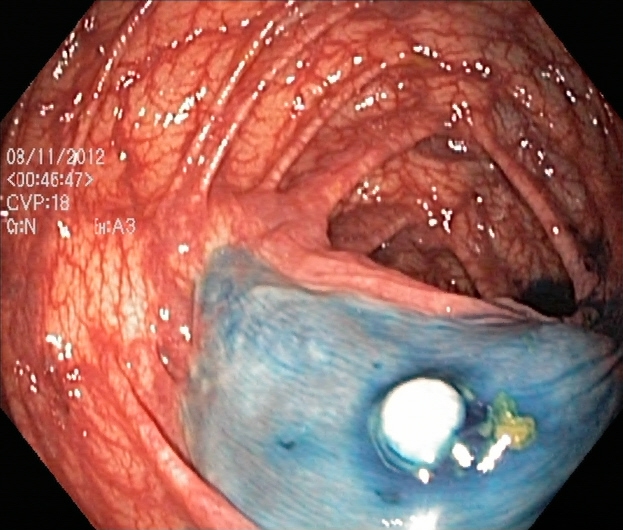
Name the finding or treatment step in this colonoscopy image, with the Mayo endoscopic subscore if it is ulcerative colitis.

dyed and lifted polyp (pre-resection)